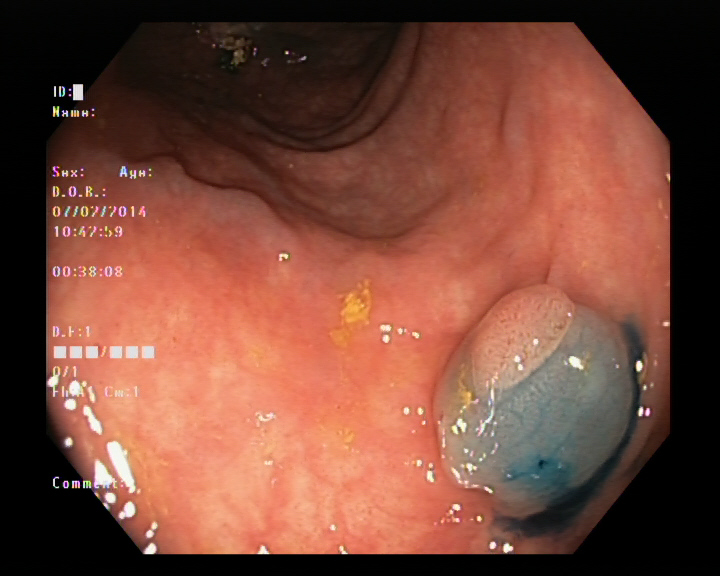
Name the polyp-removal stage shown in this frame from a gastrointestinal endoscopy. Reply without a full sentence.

dyed and lifted polyp (pre-resection)